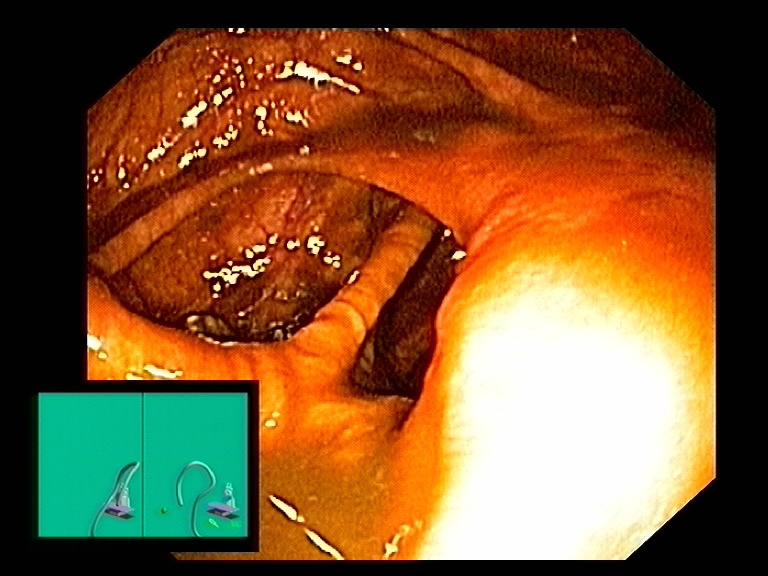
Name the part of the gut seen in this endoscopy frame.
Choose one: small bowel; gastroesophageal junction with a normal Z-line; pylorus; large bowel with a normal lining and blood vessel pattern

large bowel with a normal lining and blood vessel pattern